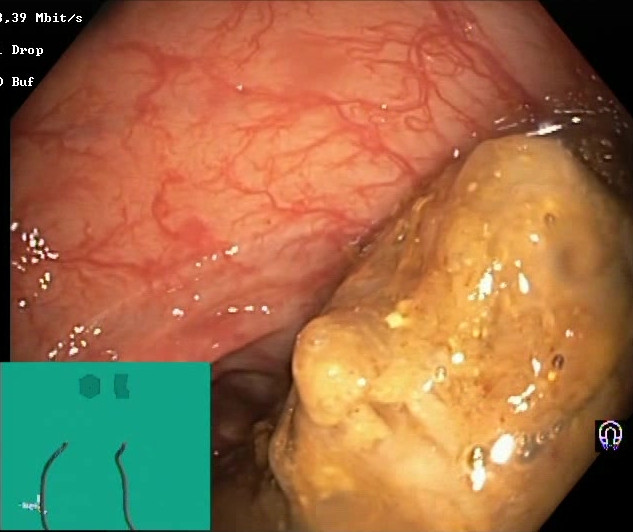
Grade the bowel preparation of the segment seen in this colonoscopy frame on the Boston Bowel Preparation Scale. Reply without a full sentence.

Boston Bowel Preparation Scale score 0–1 (inadequate preparation)